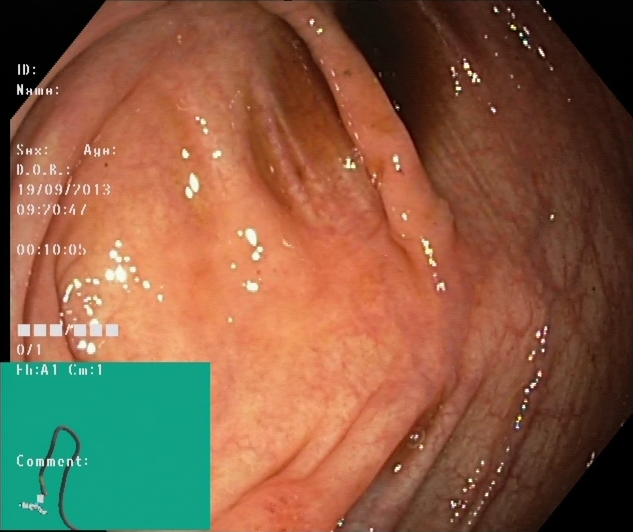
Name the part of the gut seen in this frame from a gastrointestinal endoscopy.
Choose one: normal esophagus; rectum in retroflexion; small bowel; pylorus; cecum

cecum